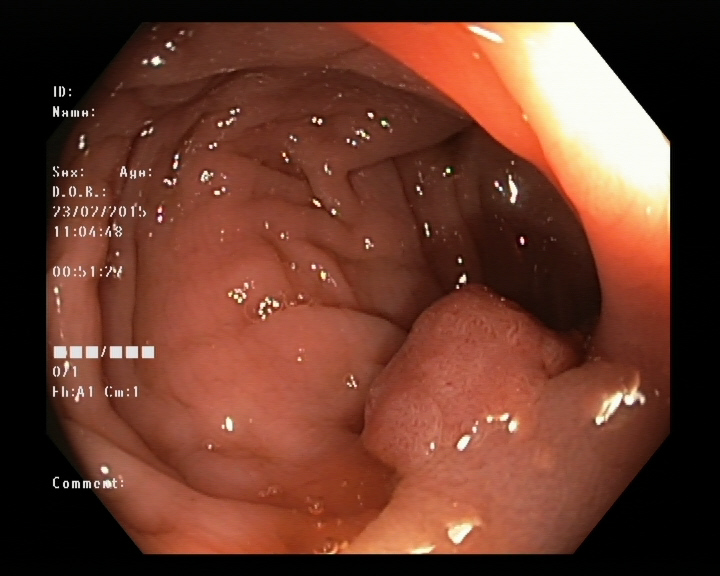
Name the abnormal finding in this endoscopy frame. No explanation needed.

colon polyp